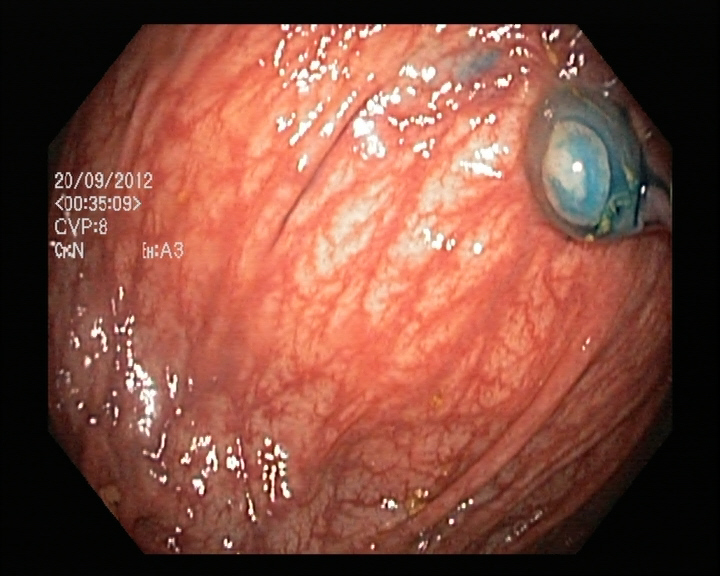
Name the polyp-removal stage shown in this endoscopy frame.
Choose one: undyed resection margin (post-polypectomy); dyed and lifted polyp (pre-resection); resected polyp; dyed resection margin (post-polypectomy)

dyed and lifted polyp (pre-resection)